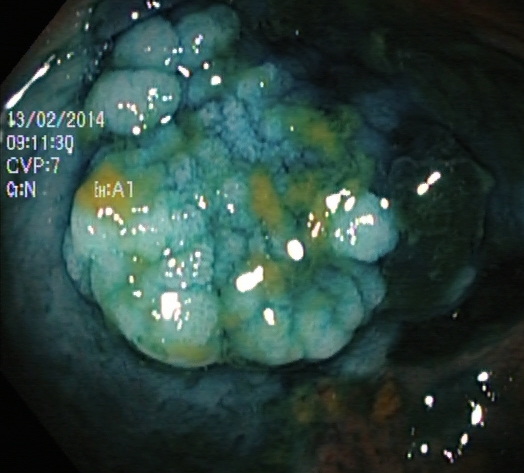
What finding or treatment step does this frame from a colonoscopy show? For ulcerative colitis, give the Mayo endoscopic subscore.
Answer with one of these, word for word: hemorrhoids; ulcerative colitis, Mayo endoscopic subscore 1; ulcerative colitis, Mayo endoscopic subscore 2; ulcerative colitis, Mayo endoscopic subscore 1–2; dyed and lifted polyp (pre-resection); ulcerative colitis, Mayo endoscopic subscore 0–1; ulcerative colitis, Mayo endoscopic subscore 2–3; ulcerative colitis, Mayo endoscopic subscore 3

dyed and lifted polyp (pre-resection)